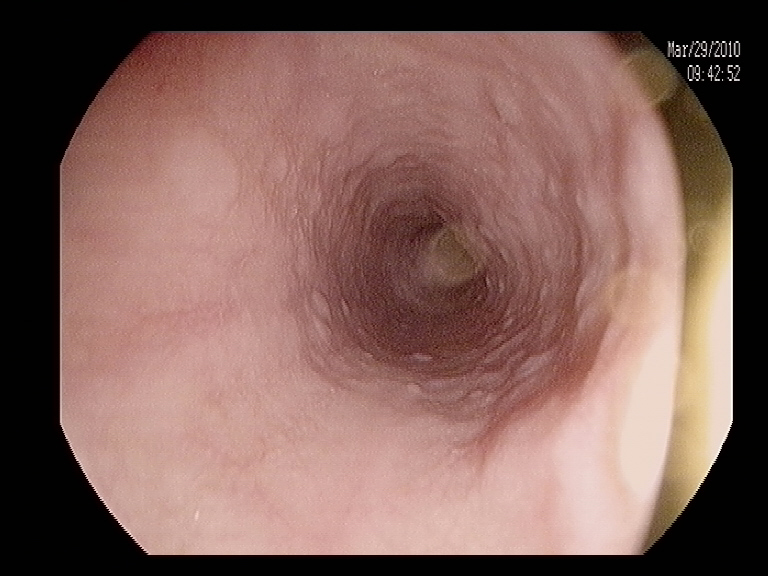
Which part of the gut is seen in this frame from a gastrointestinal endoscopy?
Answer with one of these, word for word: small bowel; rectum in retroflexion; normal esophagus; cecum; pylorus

normal esophagus